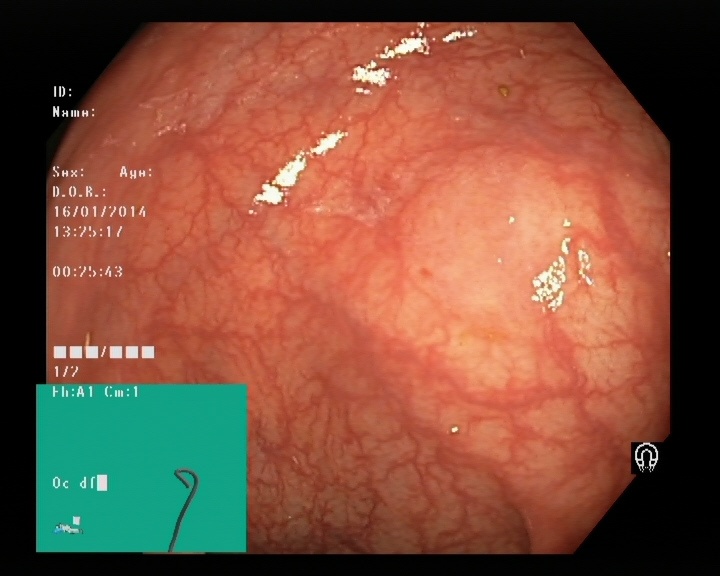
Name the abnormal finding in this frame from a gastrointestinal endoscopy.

colon polyp